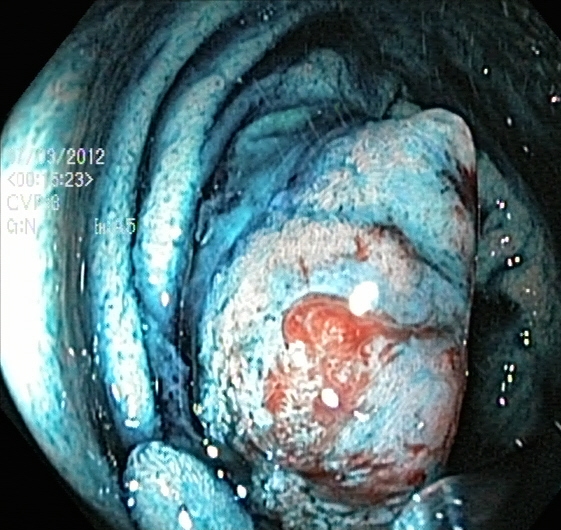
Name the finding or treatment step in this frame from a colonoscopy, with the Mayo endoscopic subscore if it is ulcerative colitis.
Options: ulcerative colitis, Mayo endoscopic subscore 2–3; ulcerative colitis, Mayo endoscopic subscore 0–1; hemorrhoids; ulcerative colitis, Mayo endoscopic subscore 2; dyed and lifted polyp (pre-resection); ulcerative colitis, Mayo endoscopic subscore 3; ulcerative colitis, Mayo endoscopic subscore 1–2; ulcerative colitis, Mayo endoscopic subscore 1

dyed and lifted polyp (pre-resection)